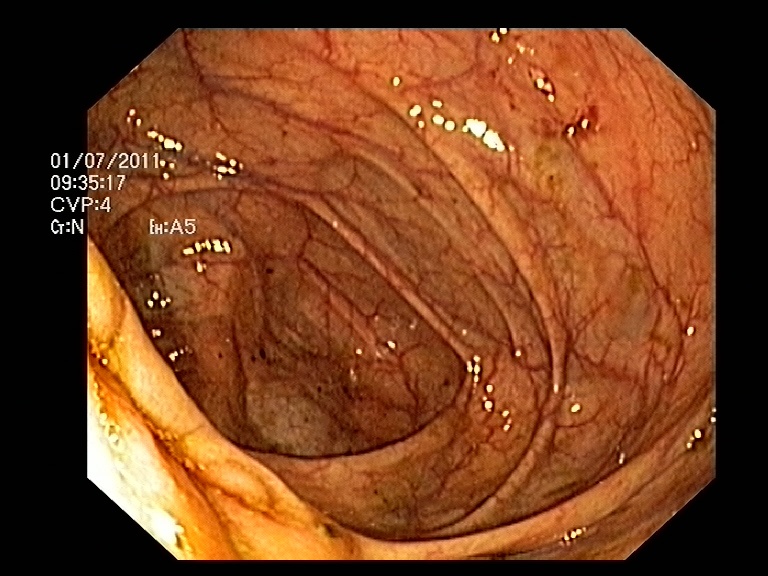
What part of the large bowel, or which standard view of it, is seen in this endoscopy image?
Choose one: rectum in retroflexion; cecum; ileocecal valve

ileocecal valve